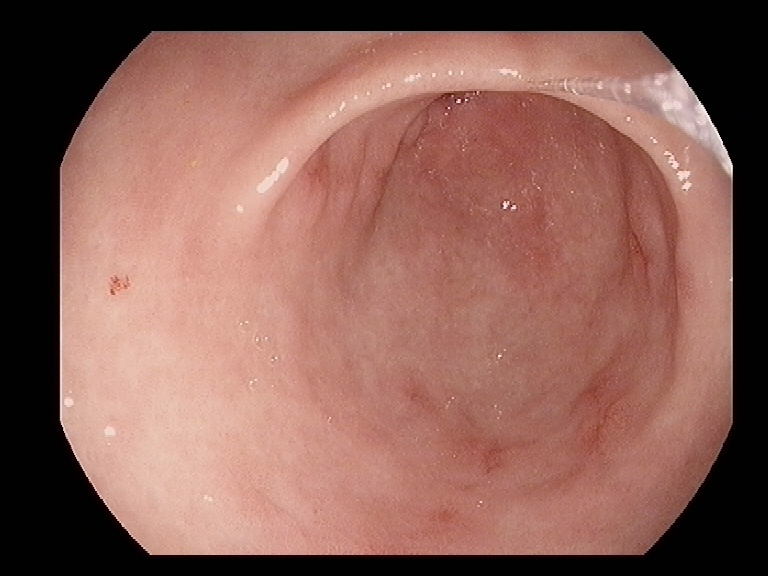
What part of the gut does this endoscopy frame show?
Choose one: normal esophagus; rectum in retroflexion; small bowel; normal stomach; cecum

normal stomach